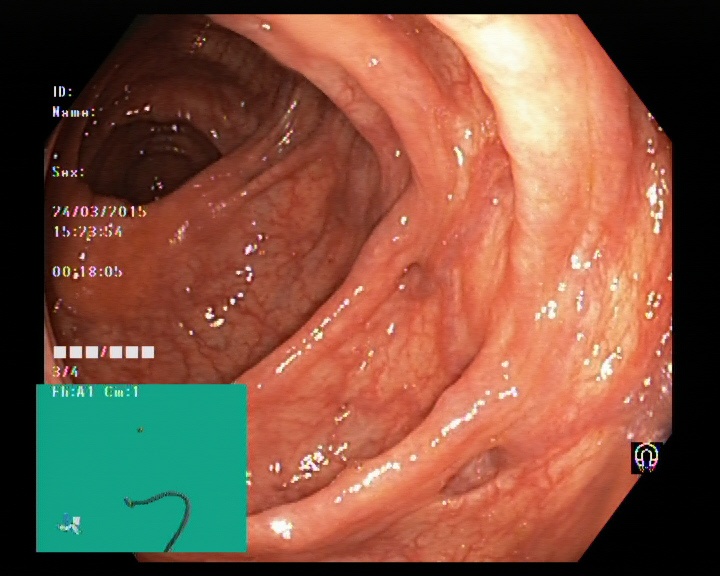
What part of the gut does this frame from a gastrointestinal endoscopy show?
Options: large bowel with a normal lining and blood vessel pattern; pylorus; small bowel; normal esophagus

large bowel with a normal lining and blood vessel pattern